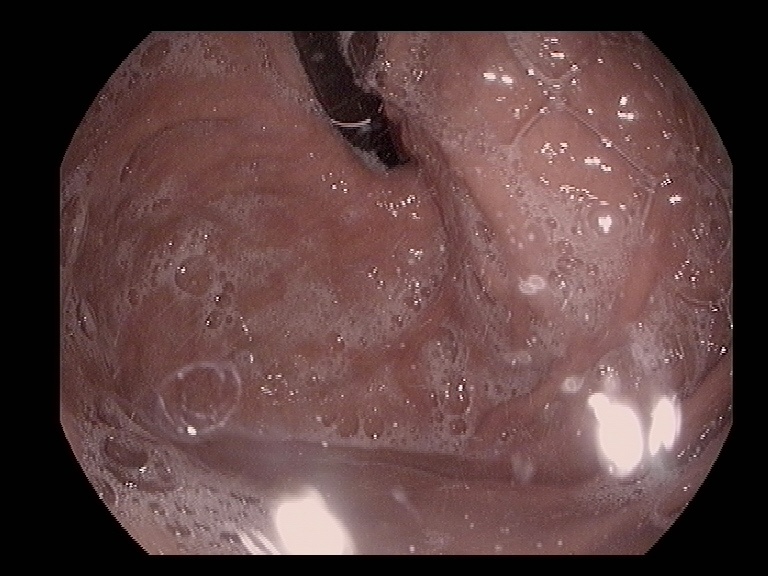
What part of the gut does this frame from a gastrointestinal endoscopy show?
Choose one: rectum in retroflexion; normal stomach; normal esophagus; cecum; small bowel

normal stomach